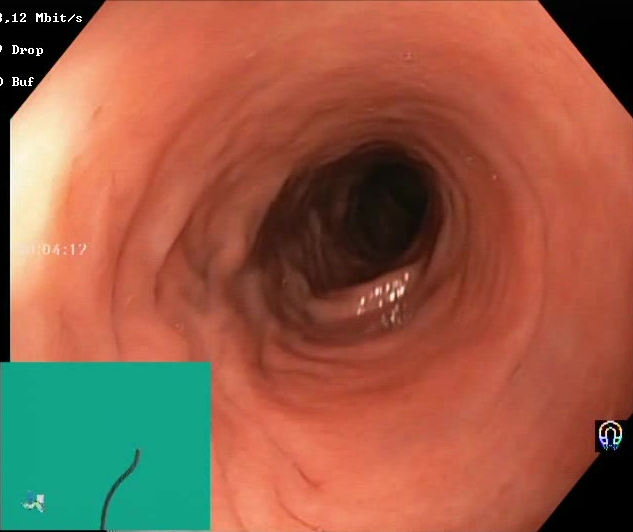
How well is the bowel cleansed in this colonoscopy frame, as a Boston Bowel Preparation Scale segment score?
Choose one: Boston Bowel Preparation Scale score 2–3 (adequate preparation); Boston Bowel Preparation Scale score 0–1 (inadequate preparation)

Boston Bowel Preparation Scale score 2–3 (adequate preparation)